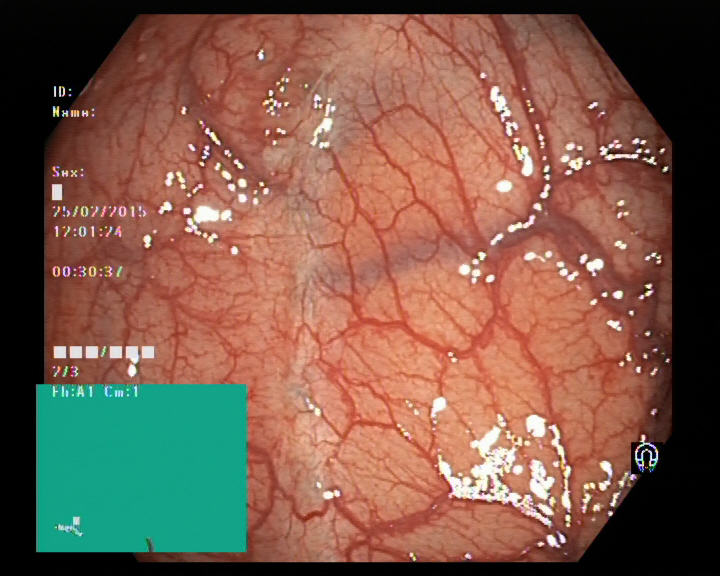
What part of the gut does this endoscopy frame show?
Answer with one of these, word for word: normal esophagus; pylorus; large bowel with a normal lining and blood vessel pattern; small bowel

large bowel with a normal lining and blood vessel pattern